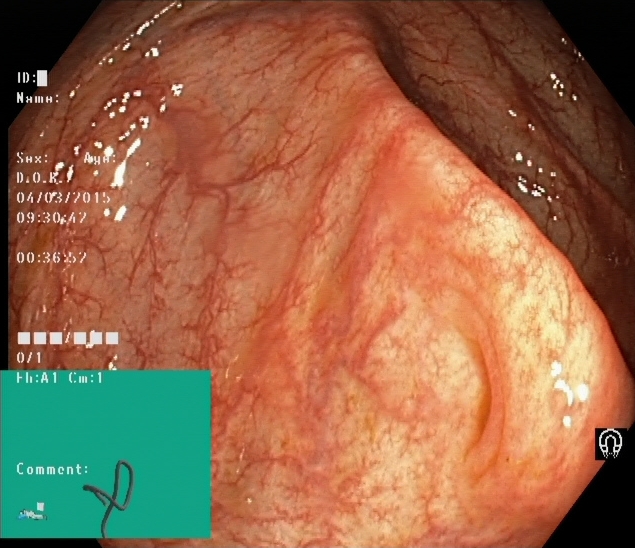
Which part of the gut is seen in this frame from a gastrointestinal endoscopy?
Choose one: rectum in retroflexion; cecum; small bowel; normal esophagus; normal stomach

cecum